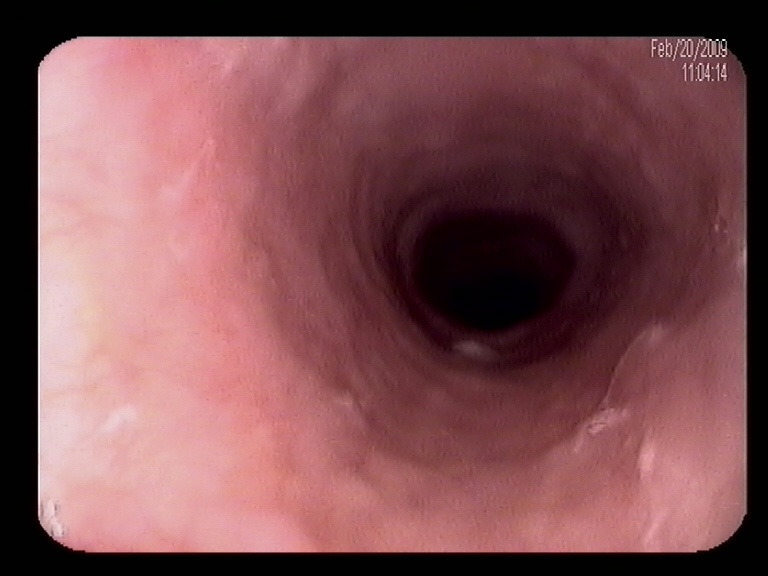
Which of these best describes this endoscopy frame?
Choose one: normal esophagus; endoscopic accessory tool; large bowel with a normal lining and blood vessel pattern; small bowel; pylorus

normal esophagus